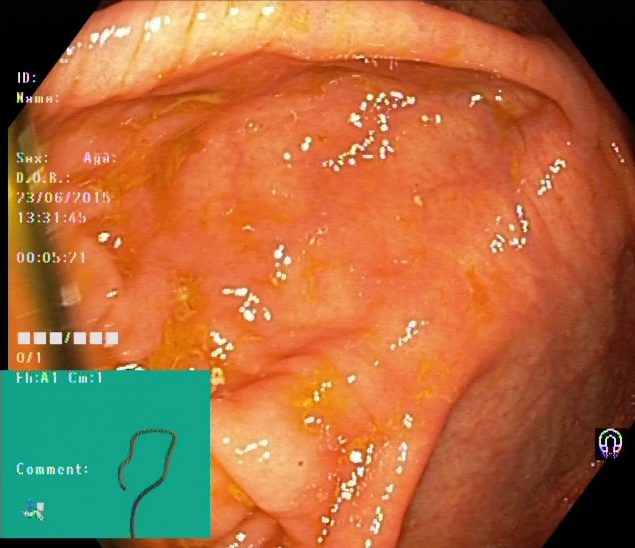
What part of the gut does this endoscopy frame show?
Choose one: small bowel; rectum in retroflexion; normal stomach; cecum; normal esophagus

cecum